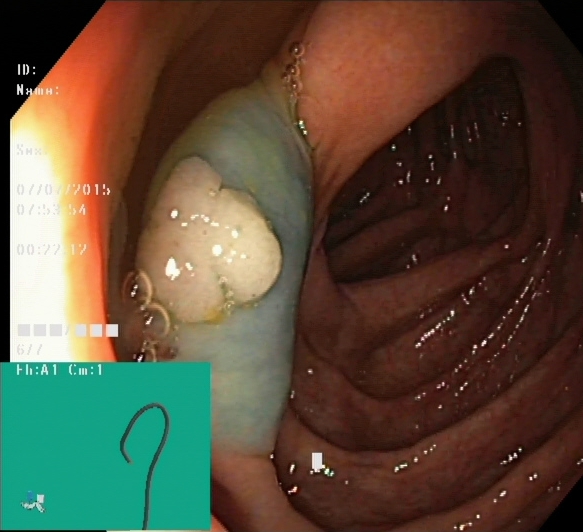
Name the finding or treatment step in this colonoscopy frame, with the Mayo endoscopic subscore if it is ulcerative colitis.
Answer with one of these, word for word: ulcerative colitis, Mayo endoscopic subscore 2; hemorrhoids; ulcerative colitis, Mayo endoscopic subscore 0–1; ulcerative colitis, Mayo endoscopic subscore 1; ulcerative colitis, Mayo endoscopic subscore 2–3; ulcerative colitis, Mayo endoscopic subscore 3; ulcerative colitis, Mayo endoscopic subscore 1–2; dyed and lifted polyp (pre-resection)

dyed and lifted polyp (pre-resection)